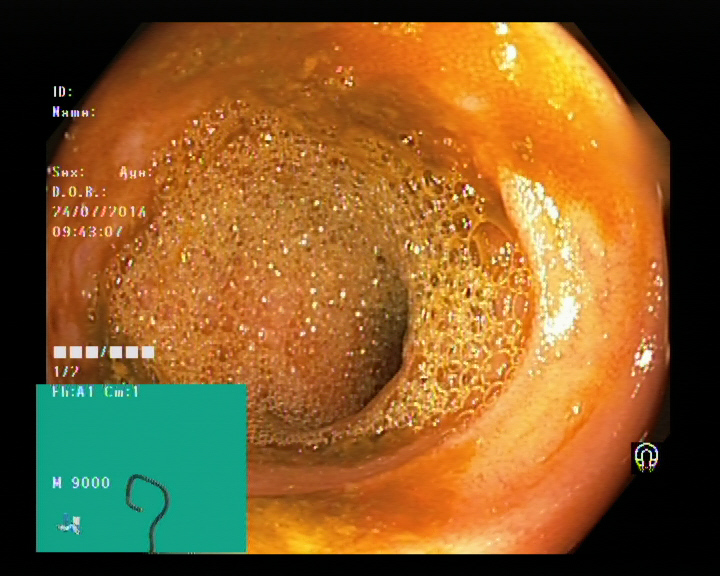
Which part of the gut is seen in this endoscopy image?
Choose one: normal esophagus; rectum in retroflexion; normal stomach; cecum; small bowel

small bowel